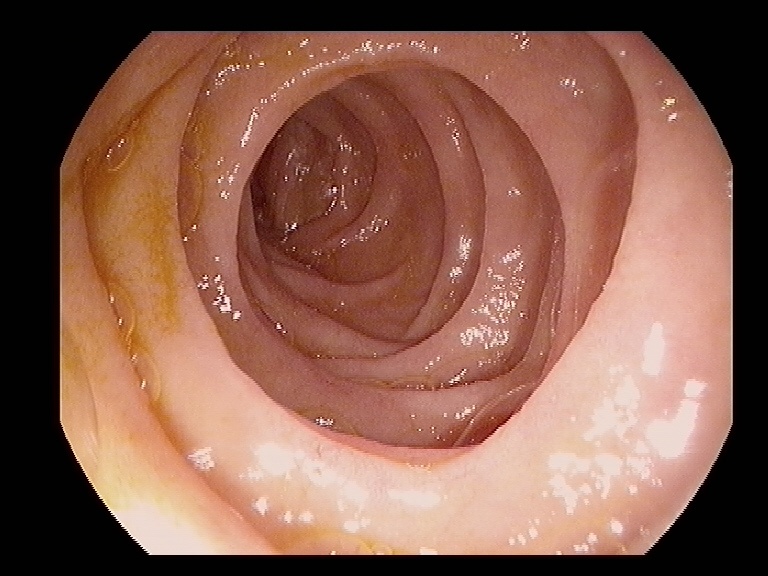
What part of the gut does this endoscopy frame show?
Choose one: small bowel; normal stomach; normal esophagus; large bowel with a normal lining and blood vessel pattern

small bowel